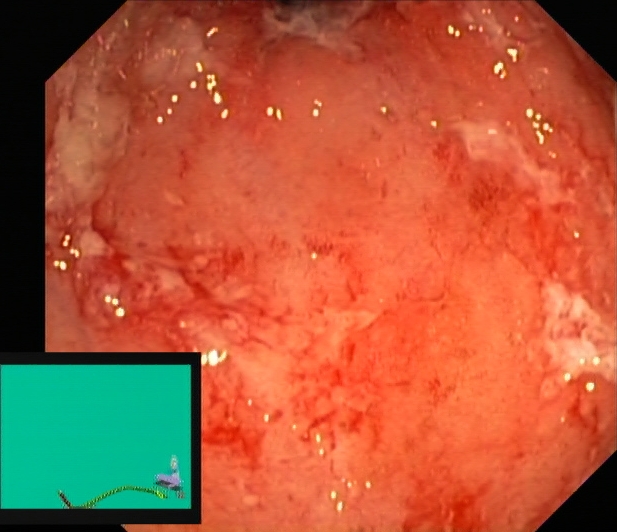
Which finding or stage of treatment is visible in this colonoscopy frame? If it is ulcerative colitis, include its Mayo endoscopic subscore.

ulcerative colitis, Mayo endoscopic subscore 2